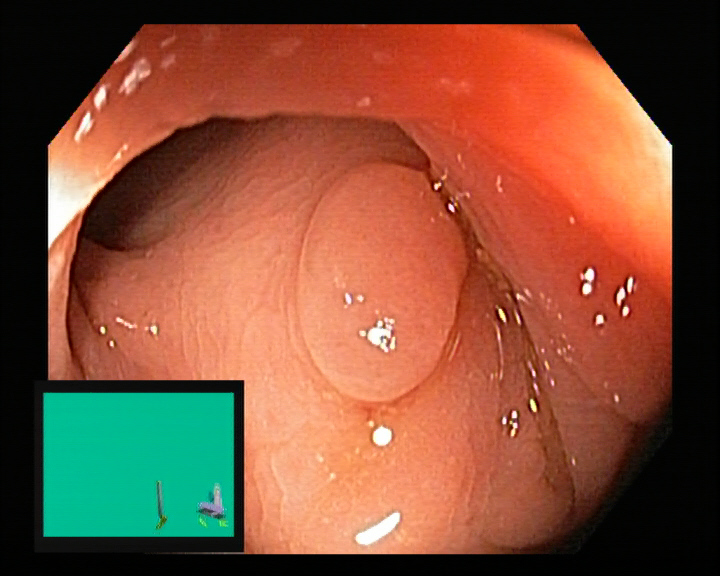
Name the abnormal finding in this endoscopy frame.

colon polyp